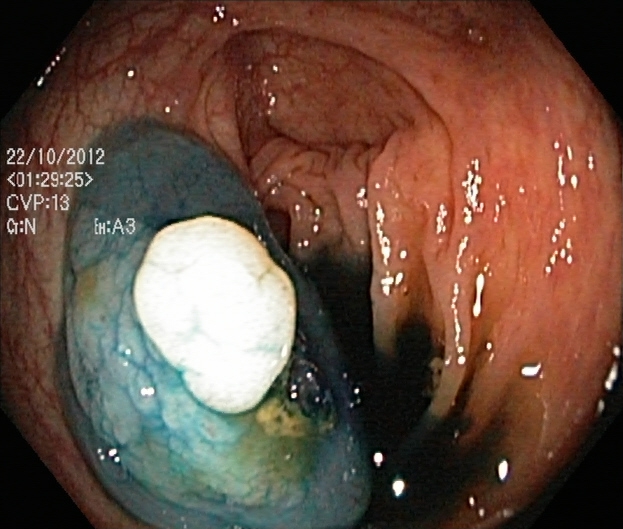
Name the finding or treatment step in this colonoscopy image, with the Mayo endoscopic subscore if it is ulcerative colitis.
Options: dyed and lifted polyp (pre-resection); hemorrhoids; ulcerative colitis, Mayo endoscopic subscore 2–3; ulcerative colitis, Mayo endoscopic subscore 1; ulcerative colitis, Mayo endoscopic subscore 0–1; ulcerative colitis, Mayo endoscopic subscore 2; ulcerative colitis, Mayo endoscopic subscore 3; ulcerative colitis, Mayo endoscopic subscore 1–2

dyed and lifted polyp (pre-resection)